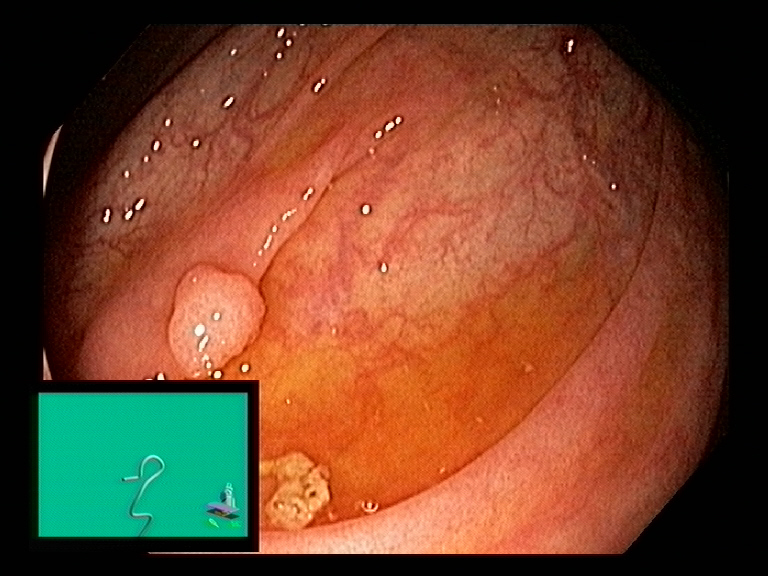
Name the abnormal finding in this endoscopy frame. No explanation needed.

colon polyp